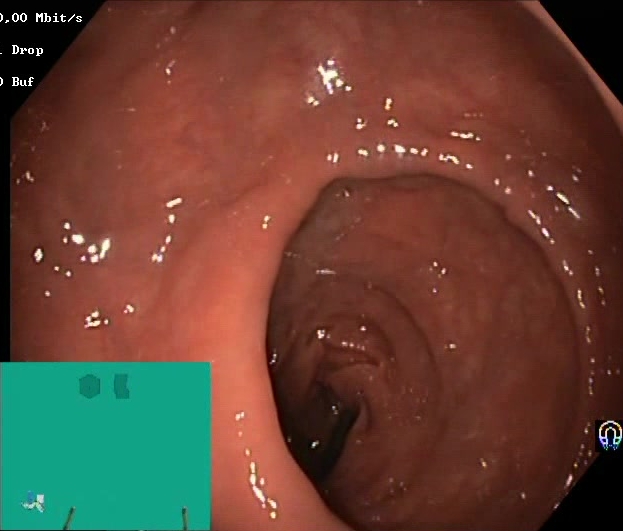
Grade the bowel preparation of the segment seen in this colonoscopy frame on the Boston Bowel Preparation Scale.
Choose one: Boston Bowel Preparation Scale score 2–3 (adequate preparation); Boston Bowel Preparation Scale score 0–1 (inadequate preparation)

Boston Bowel Preparation Scale score 2–3 (adequate preparation)